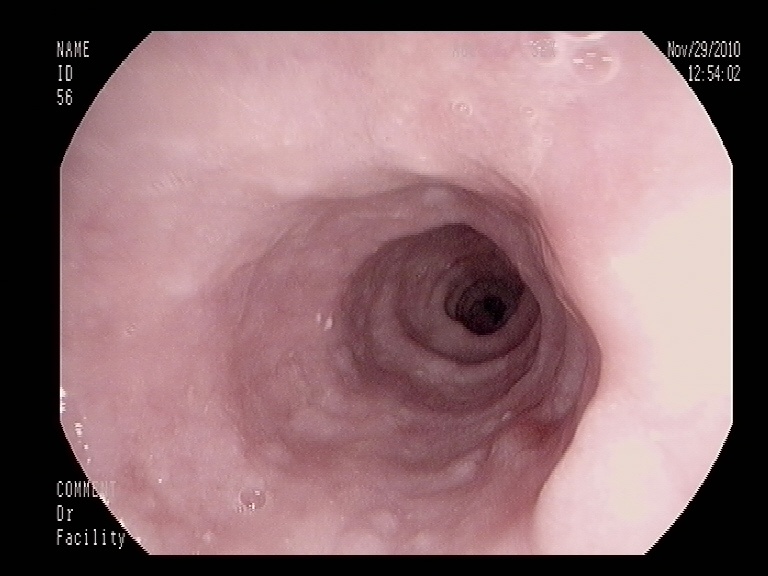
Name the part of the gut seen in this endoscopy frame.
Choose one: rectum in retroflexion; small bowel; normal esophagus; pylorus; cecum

normal esophagus